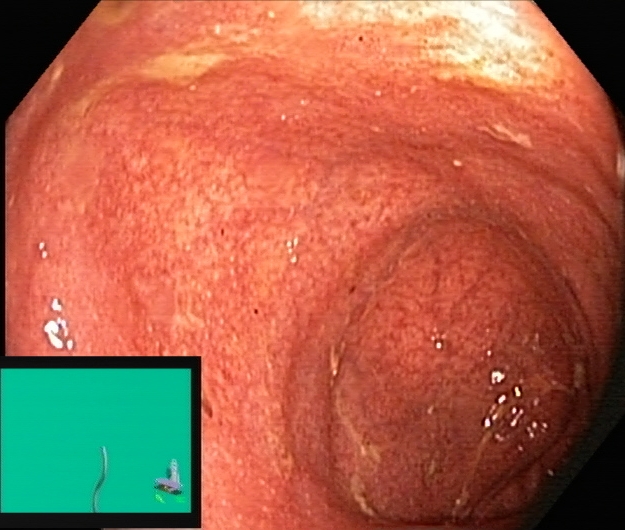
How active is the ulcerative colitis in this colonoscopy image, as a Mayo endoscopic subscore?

ulcerative colitis, Mayo endoscopic subscore 1–2